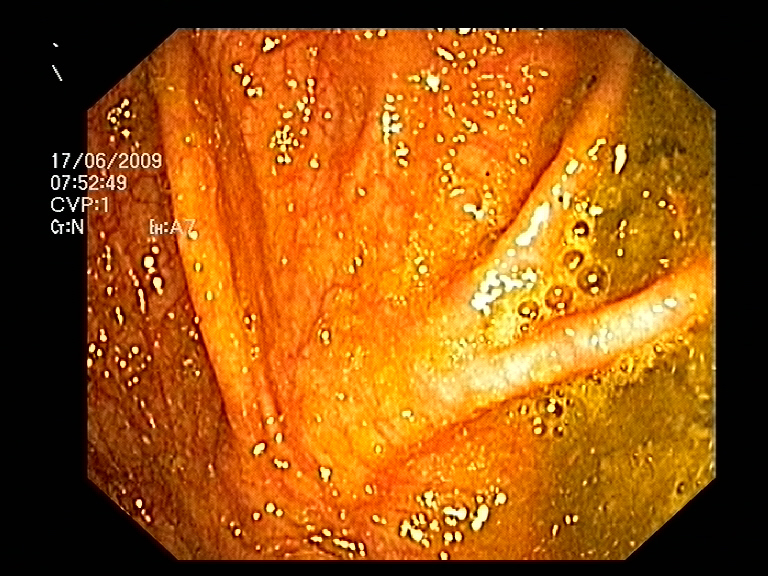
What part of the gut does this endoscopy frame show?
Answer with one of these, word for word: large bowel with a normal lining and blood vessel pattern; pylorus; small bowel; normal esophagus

large bowel with a normal lining and blood vessel pattern